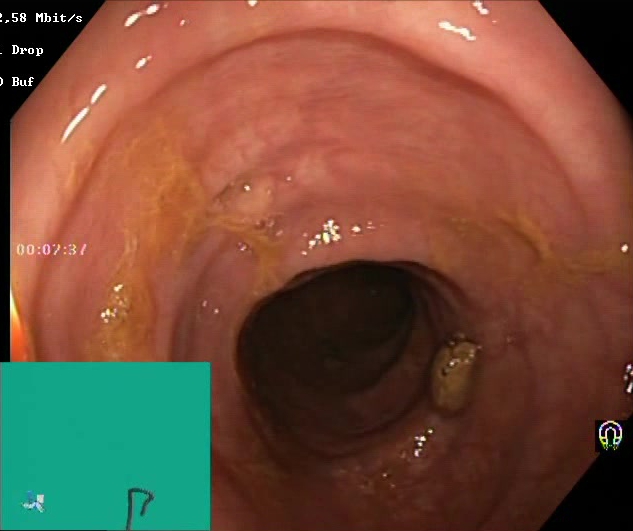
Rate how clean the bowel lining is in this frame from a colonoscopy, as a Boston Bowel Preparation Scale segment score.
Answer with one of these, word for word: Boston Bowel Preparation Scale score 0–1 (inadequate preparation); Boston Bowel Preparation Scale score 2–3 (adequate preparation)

Boston Bowel Preparation Scale score 0–1 (inadequate preparation)